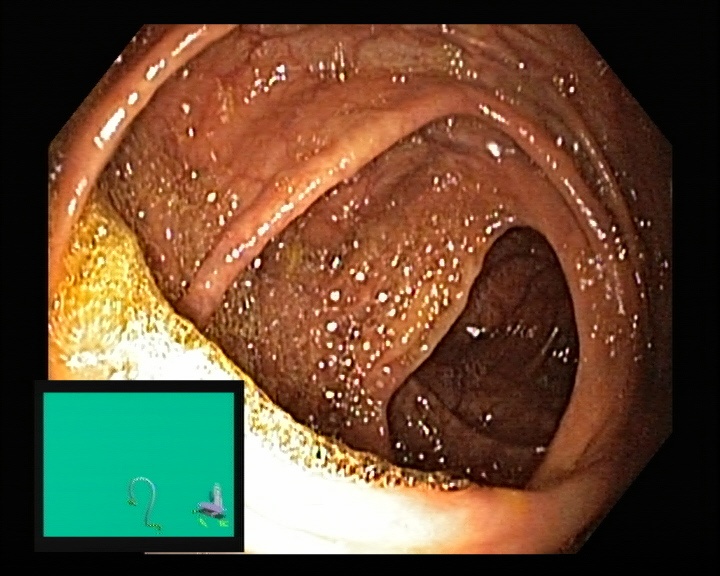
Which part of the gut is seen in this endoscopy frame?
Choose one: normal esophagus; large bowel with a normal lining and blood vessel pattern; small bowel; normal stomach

large bowel with a normal lining and blood vessel pattern